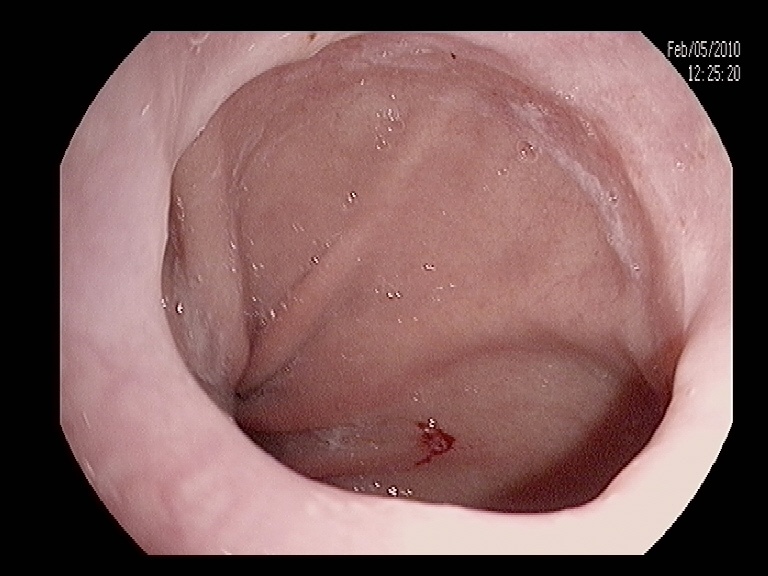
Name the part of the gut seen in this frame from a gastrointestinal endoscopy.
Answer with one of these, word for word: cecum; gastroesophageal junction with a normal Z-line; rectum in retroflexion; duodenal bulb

gastroesophageal junction with a normal Z-line